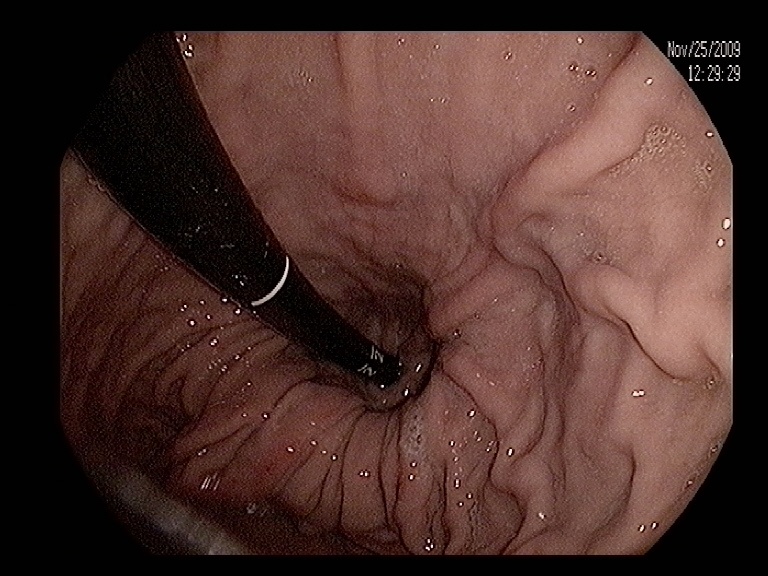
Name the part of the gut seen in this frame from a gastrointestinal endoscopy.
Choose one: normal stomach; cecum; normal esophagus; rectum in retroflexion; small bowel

normal stomach